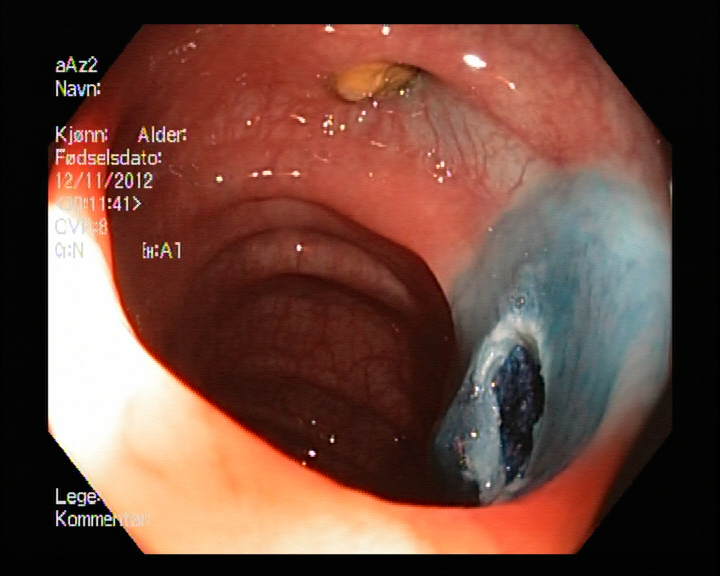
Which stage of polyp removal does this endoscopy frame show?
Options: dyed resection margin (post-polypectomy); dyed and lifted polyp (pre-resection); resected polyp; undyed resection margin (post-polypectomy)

dyed resection margin (post-polypectomy)